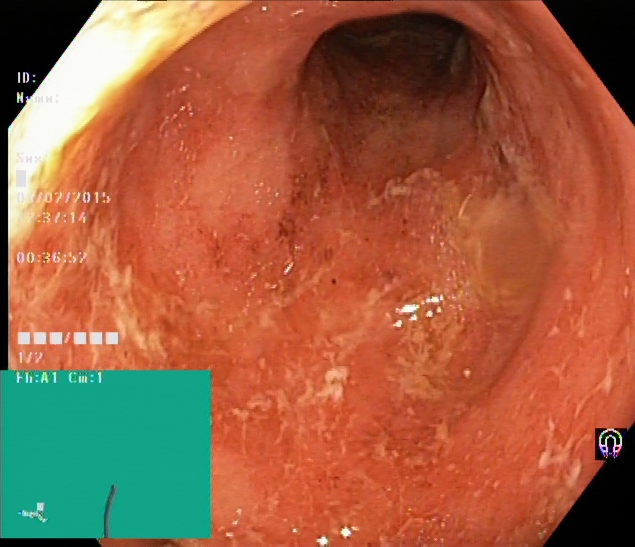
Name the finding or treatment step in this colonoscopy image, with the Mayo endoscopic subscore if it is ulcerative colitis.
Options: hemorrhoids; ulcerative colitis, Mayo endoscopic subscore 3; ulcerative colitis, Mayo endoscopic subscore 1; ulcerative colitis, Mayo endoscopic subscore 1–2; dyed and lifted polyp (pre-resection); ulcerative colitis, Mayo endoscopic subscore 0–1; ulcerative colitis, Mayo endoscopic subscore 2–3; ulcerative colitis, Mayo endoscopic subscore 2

ulcerative colitis, Mayo endoscopic subscore 2